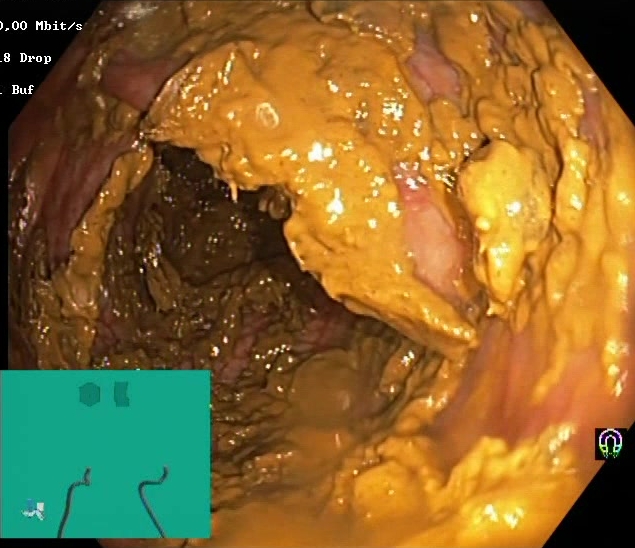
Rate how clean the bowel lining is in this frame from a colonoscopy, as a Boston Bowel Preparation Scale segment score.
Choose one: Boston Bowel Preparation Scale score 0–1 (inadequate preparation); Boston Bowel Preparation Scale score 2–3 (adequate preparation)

Boston Bowel Preparation Scale score 0–1 (inadequate preparation)